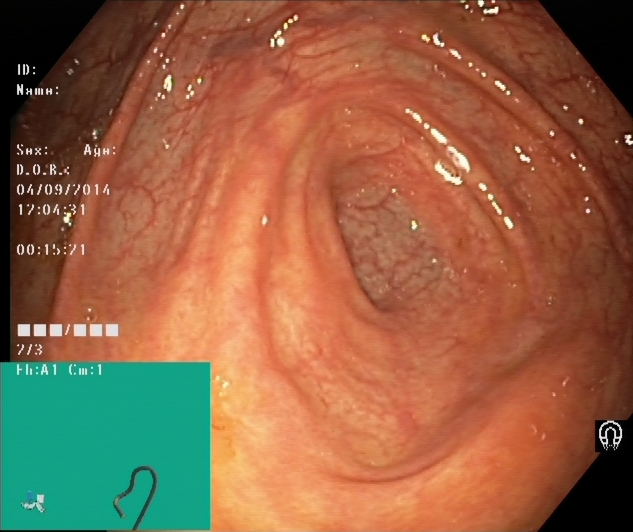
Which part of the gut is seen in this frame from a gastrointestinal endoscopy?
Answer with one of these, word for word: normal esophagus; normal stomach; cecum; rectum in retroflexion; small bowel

cecum